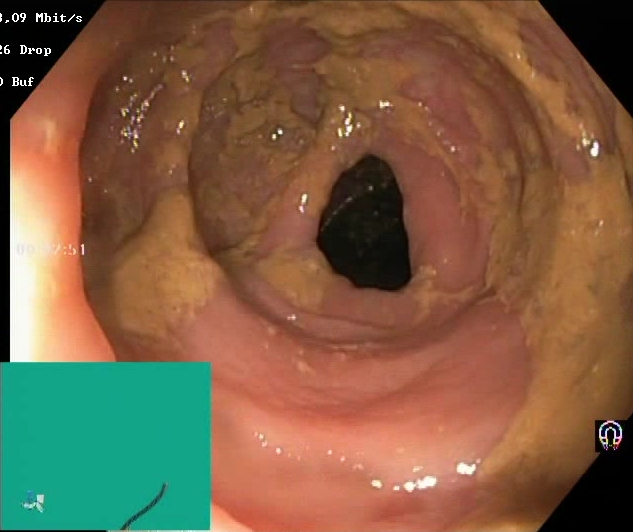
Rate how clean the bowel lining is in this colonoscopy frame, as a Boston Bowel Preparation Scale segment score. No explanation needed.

Boston Bowel Preparation Scale score 0–1 (inadequate preparation)